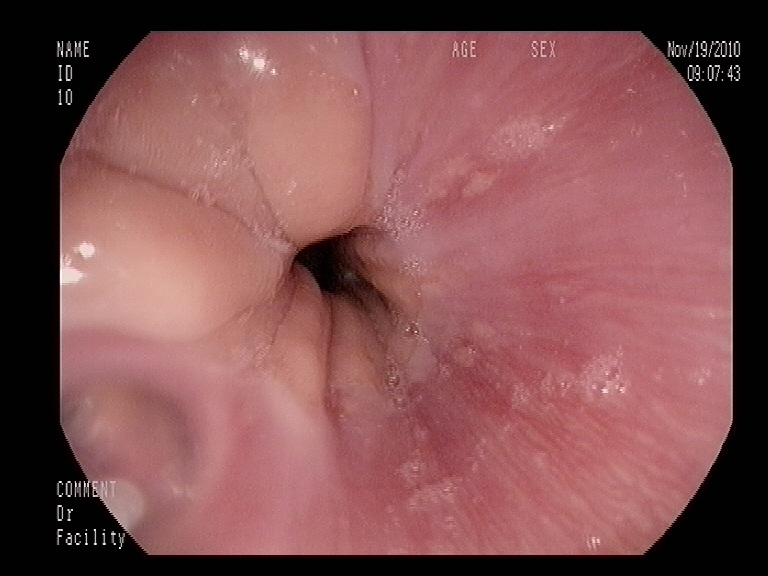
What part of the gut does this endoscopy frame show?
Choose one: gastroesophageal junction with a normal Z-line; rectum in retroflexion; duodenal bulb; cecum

gastroesophageal junction with a normal Z-line